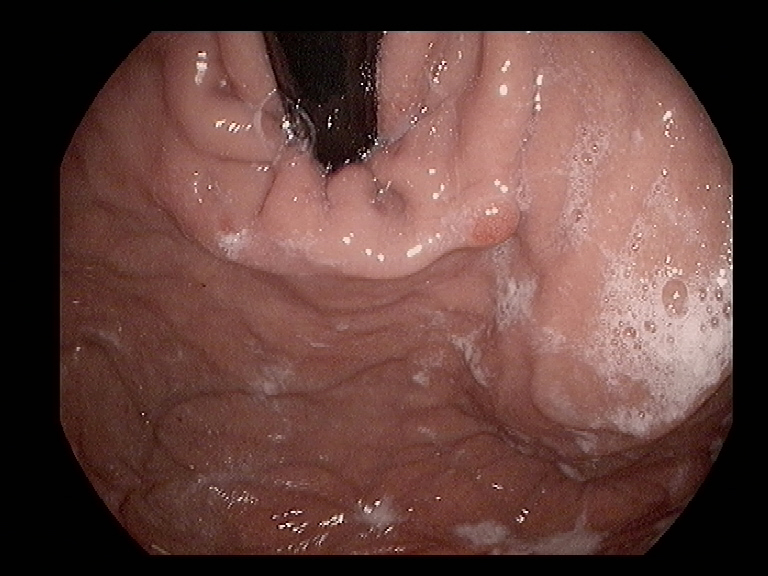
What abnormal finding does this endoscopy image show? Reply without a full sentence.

gastric polyp